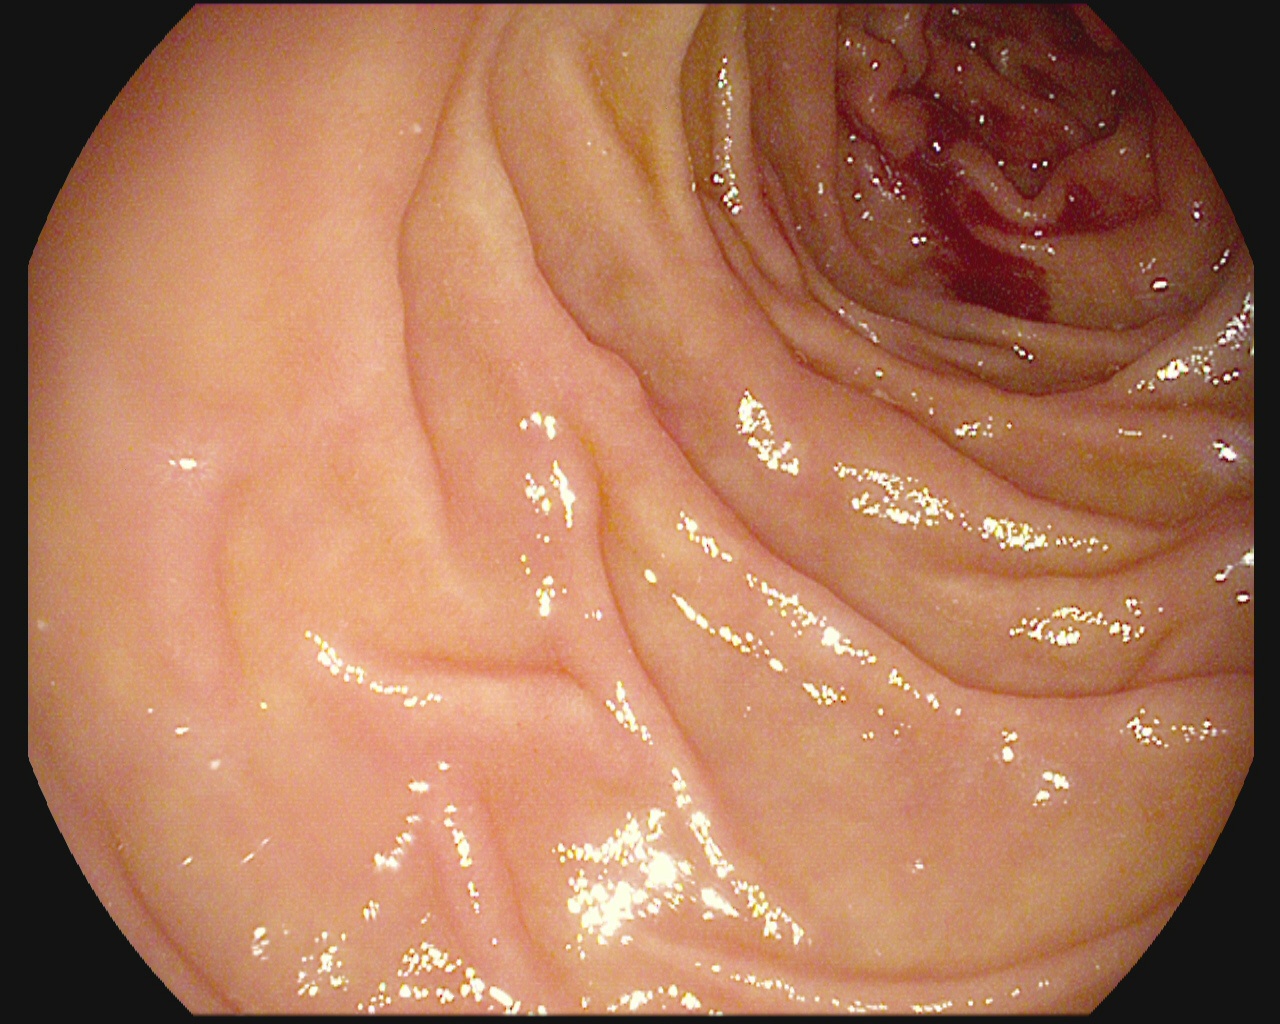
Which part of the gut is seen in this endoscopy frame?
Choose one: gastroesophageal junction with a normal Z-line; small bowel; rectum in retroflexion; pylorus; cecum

small bowel